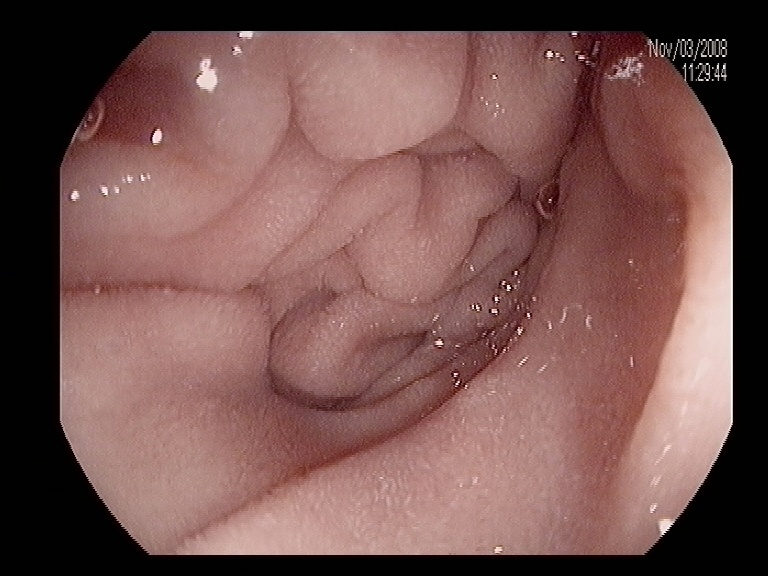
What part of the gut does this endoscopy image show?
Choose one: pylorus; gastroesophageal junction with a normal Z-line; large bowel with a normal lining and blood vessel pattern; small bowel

small bowel